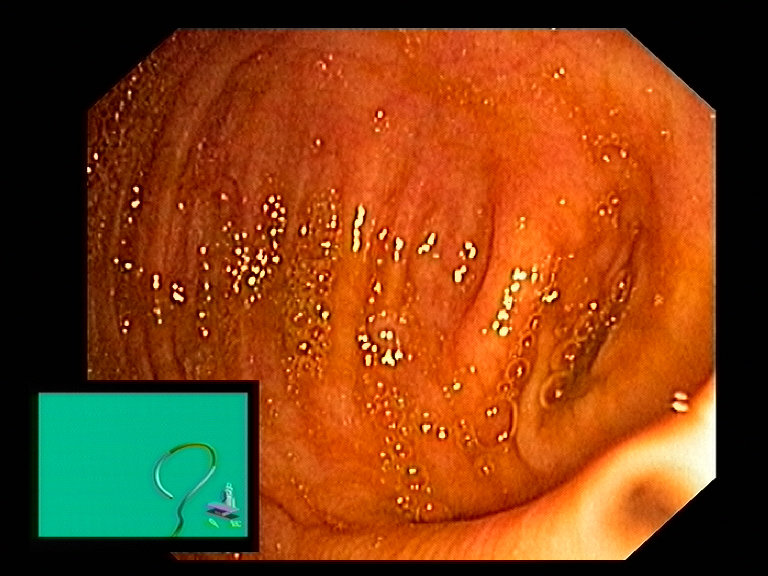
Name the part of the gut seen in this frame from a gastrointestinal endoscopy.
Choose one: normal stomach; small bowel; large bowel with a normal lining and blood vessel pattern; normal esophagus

large bowel with a normal lining and blood vessel pattern